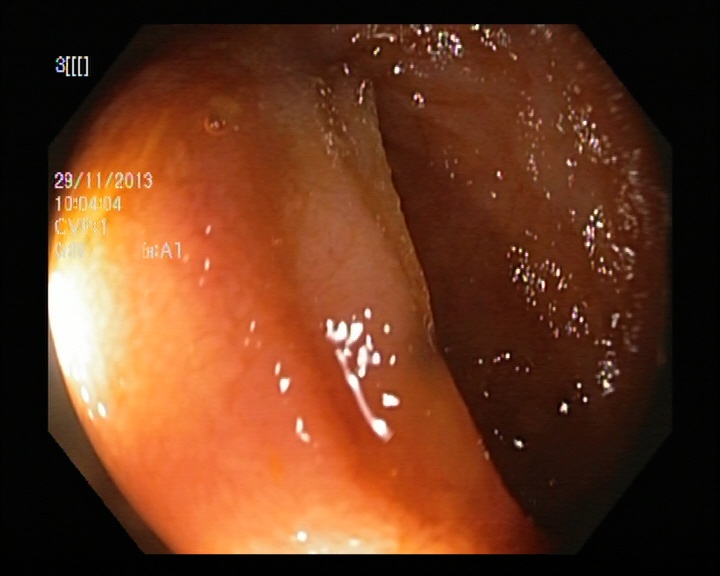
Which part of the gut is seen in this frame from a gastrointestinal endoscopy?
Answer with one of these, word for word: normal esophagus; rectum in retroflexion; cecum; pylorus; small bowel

small bowel